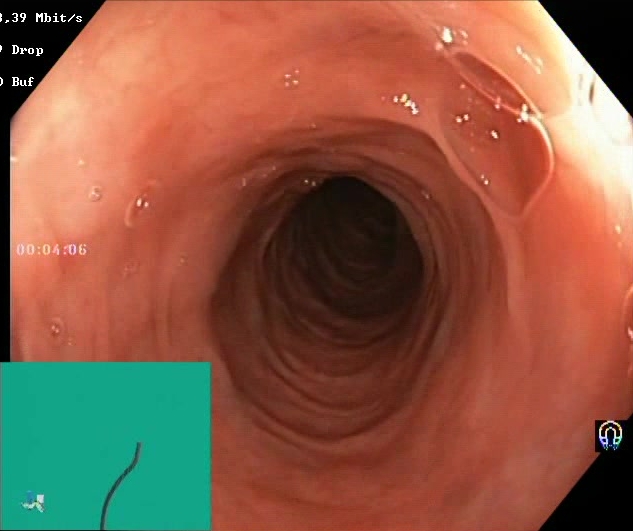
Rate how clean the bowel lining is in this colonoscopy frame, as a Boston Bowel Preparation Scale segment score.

Boston Bowel Preparation Scale score 2–3 (adequate preparation)